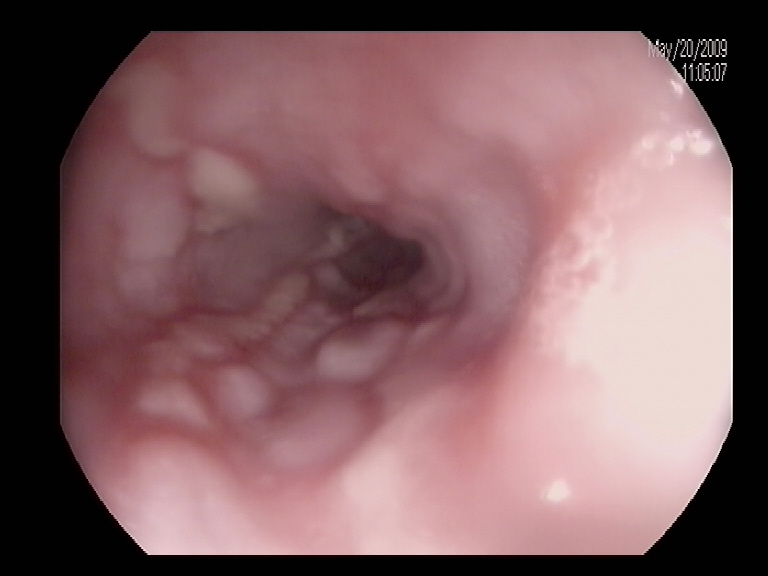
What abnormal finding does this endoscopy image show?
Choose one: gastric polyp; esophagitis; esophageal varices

esophagitis